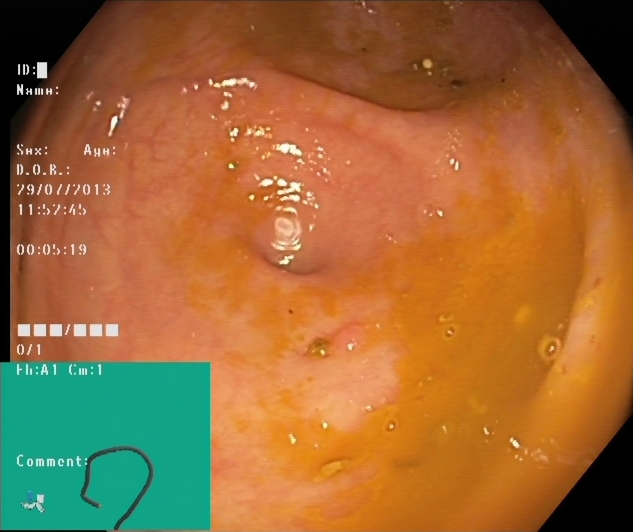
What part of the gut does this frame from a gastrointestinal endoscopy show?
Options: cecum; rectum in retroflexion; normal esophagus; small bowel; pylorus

cecum